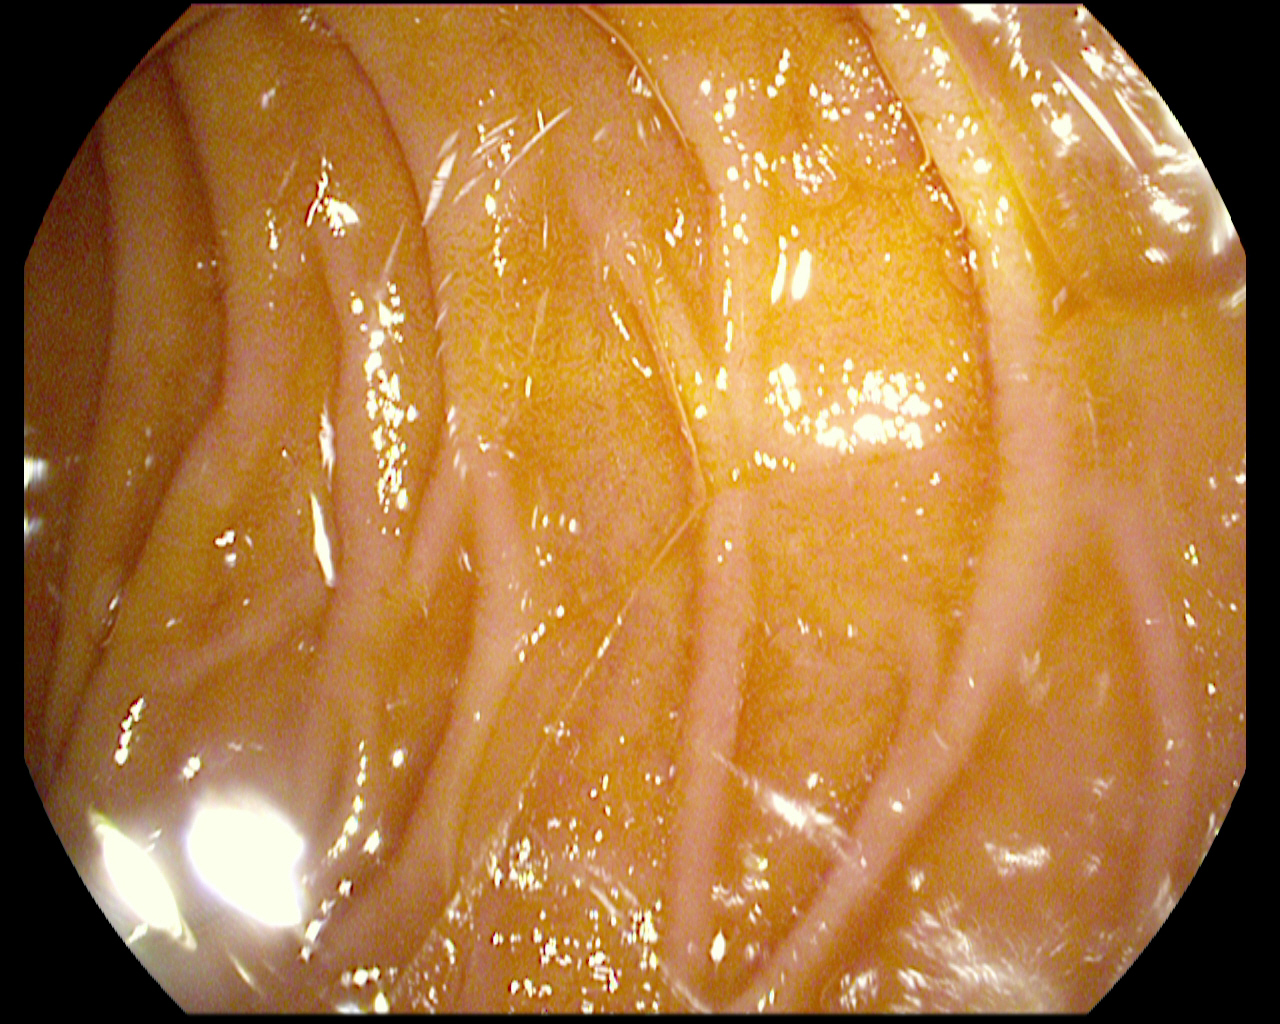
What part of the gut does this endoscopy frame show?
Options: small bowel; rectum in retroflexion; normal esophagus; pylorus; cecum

small bowel